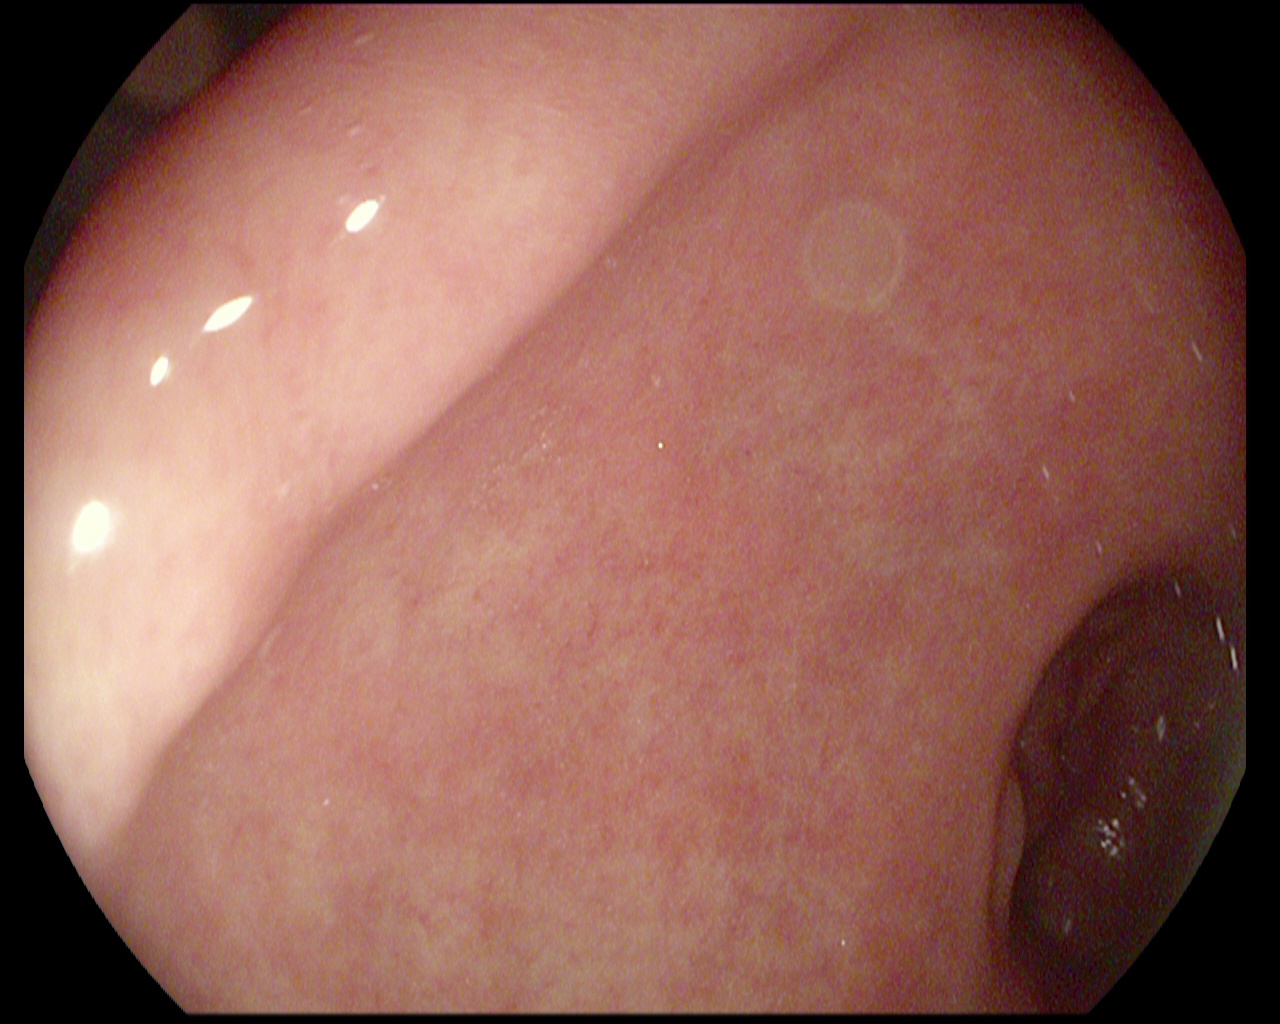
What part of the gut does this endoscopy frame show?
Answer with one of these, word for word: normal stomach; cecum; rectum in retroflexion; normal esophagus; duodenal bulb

normal stomach